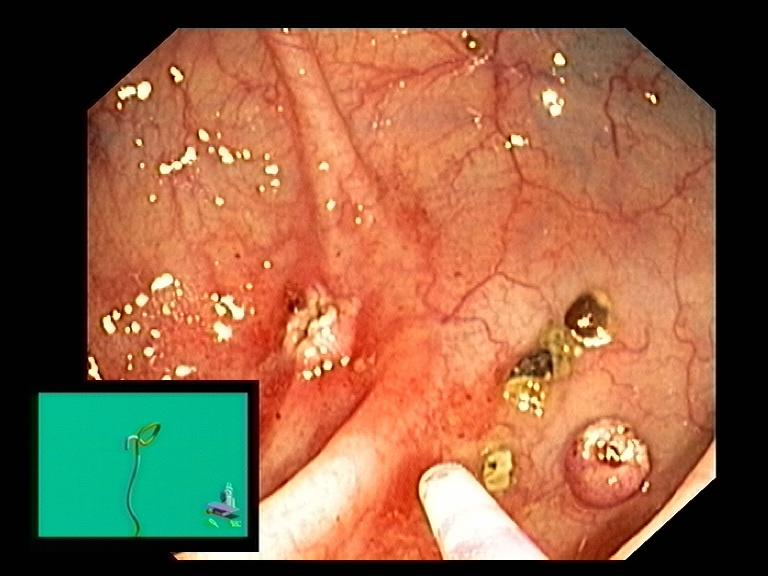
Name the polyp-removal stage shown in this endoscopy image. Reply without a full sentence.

resected polyp